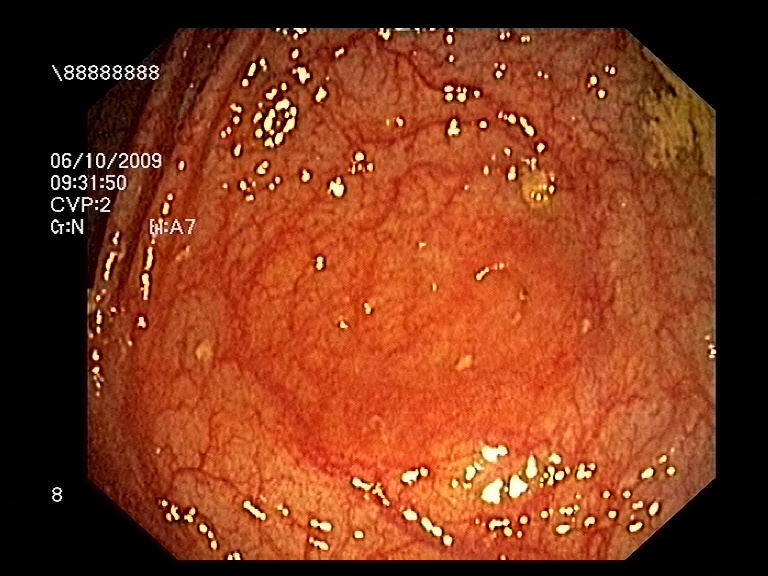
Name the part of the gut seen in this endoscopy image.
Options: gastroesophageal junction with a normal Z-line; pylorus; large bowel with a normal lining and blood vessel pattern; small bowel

large bowel with a normal lining and blood vessel pattern